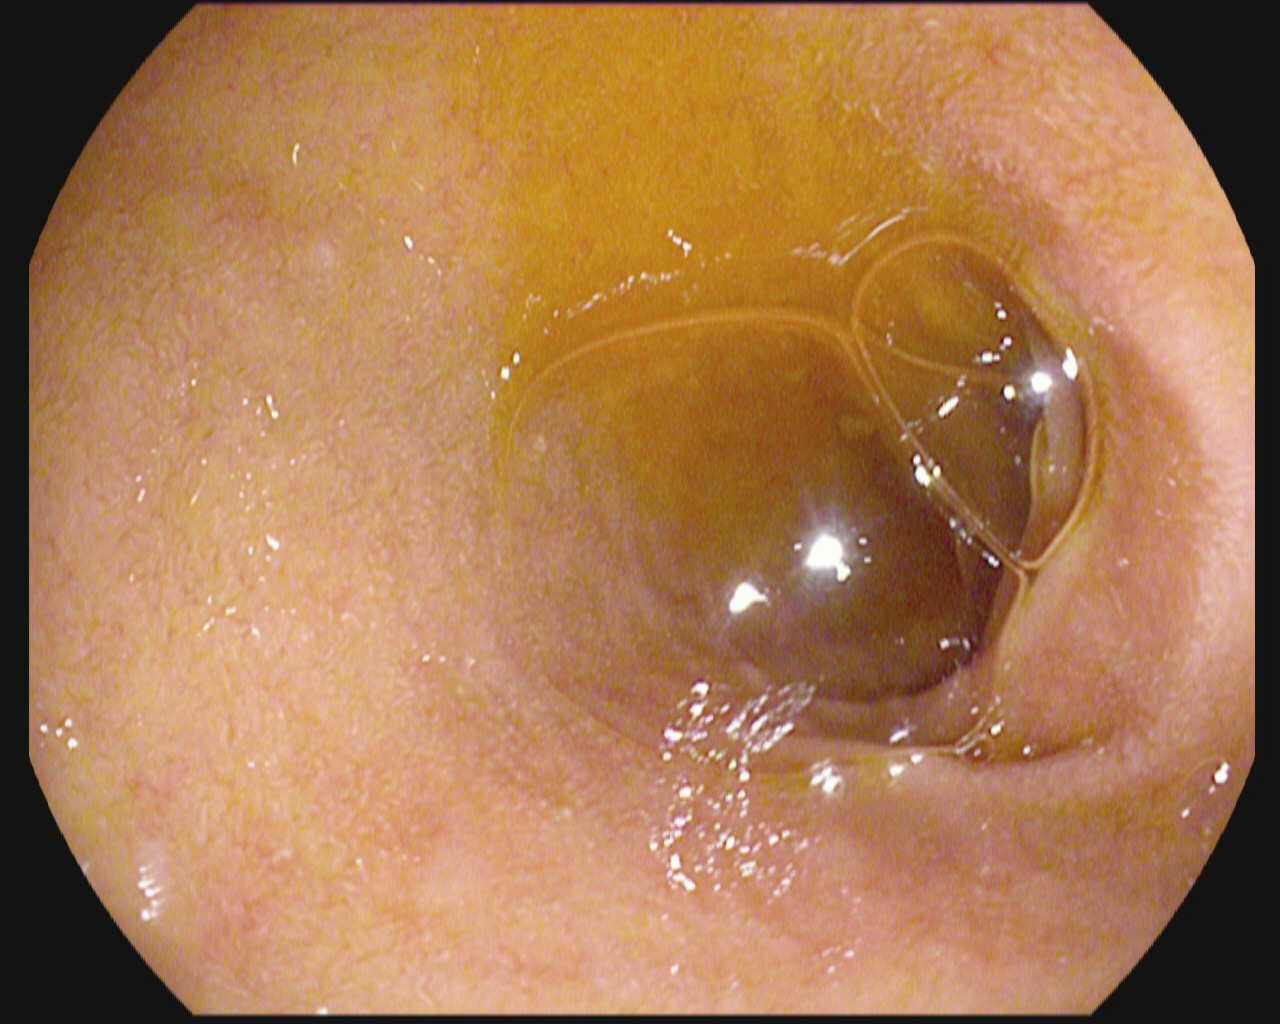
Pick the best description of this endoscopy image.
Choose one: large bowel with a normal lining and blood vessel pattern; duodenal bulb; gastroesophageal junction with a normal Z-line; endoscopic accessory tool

duodenal bulb